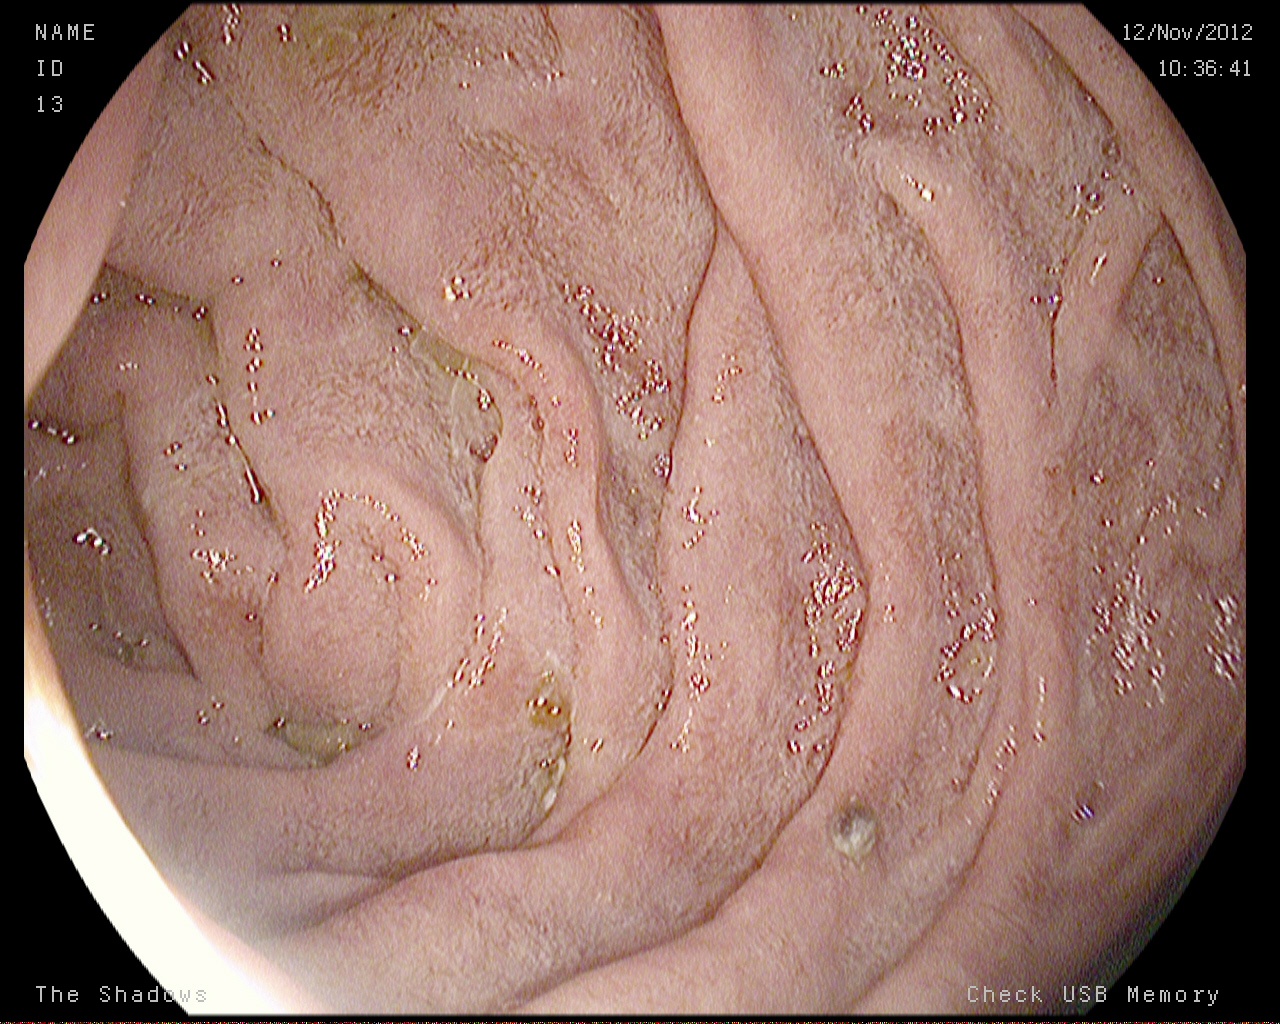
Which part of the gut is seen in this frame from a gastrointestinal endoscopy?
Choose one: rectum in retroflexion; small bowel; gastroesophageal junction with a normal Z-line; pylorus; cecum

small bowel